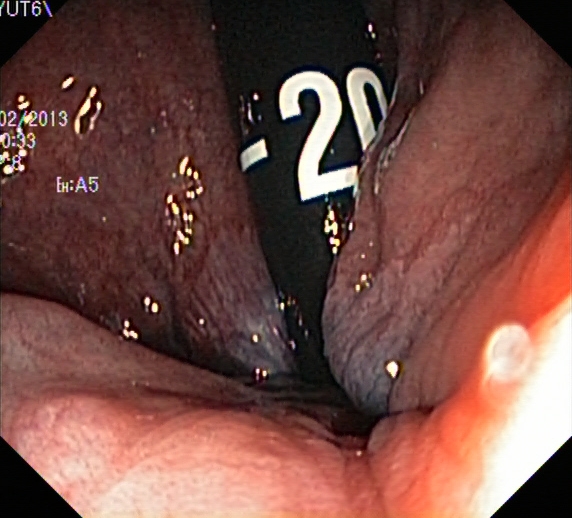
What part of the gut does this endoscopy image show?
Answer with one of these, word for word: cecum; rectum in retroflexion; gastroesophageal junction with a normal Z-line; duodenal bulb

rectum in retroflexion